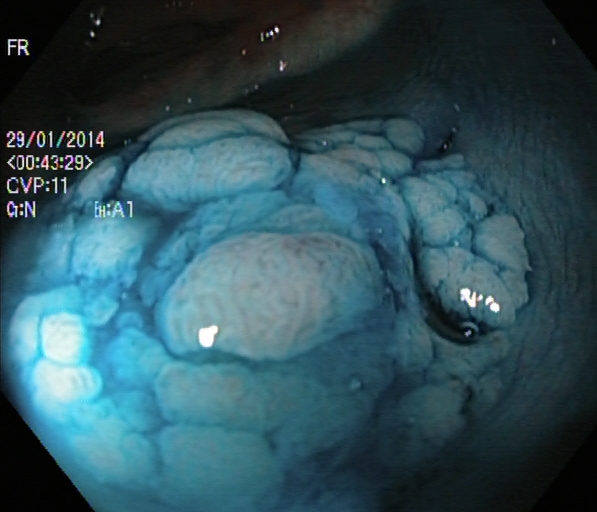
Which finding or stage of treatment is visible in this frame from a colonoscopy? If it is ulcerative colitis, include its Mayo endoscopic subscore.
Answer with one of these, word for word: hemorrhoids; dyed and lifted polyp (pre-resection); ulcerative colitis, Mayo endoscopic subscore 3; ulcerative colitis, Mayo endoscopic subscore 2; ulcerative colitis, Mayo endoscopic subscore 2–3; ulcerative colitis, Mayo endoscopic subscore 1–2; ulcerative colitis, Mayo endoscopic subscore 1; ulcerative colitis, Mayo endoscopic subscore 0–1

dyed and lifted polyp (pre-resection)